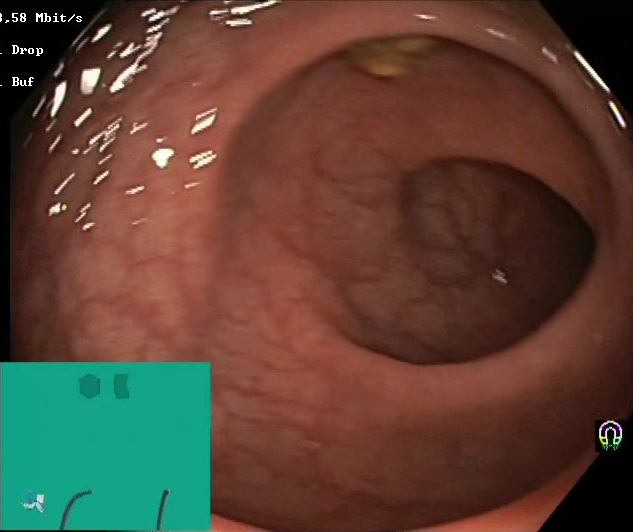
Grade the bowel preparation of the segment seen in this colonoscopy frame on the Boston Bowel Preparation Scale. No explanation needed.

Boston Bowel Preparation Scale score 2–3 (adequate preparation)